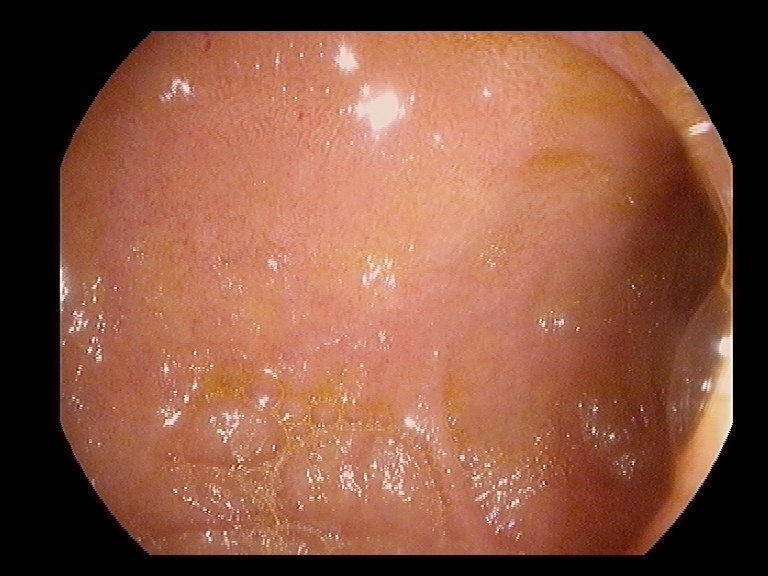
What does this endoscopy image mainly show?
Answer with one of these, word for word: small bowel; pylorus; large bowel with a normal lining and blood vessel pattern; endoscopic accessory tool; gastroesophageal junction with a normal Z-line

small bowel